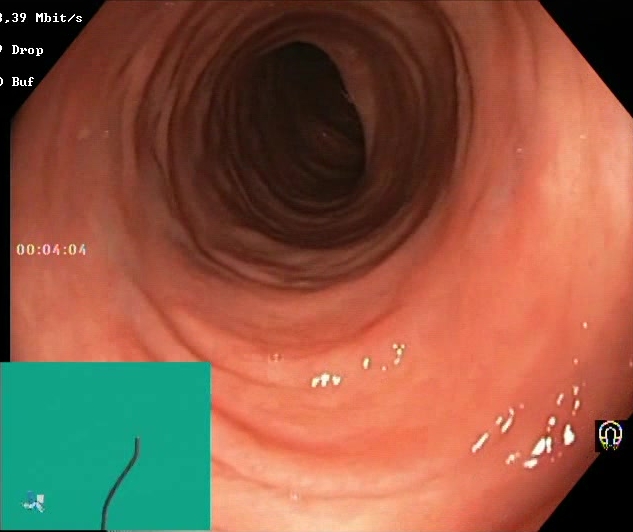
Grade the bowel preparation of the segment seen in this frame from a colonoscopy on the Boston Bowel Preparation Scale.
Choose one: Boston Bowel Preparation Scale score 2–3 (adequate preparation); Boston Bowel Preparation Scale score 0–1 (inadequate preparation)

Boston Bowel Preparation Scale score 2–3 (adequate preparation)